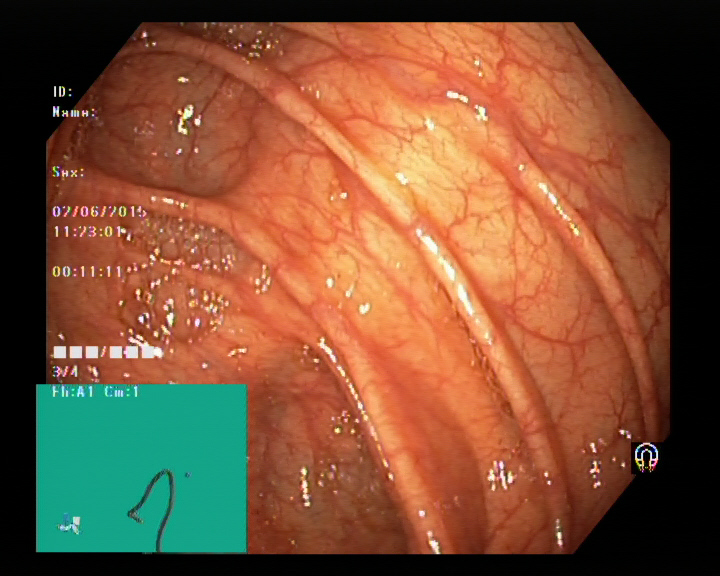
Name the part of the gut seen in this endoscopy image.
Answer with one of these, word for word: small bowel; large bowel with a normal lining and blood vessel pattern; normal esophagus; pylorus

large bowel with a normal lining and blood vessel pattern